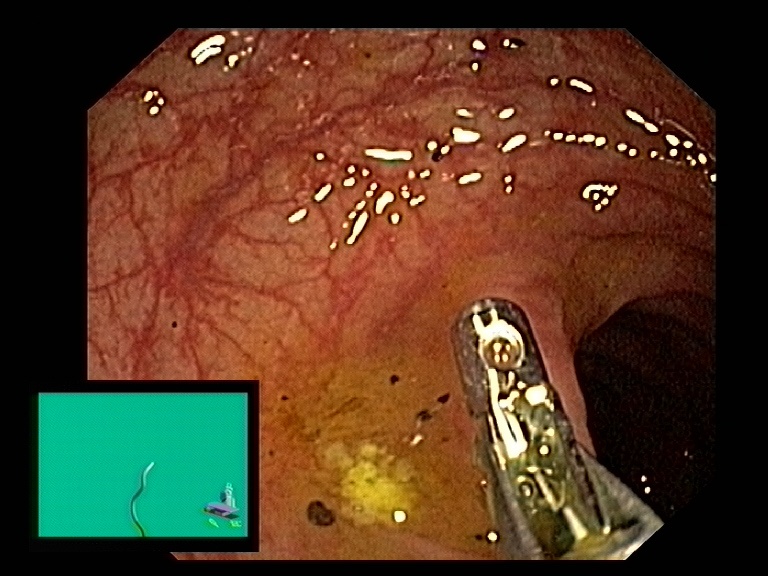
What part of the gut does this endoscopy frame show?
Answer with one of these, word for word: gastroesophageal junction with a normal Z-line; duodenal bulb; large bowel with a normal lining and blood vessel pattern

large bowel with a normal lining and blood vessel pattern